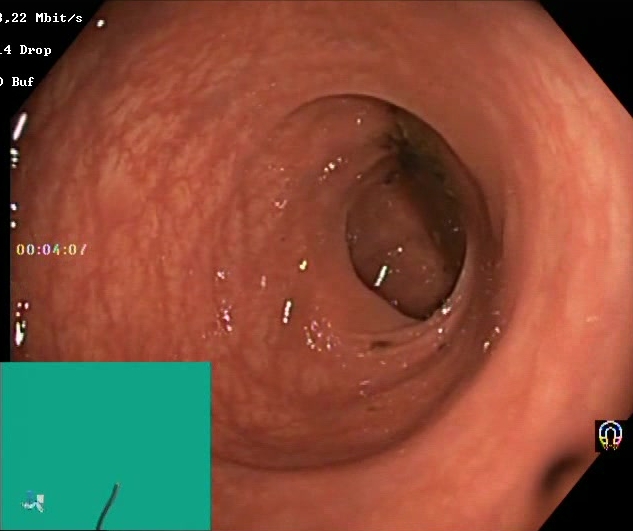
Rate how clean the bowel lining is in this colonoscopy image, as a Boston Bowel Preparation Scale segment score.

Boston Bowel Preparation Scale score 0–1 (inadequate preparation)